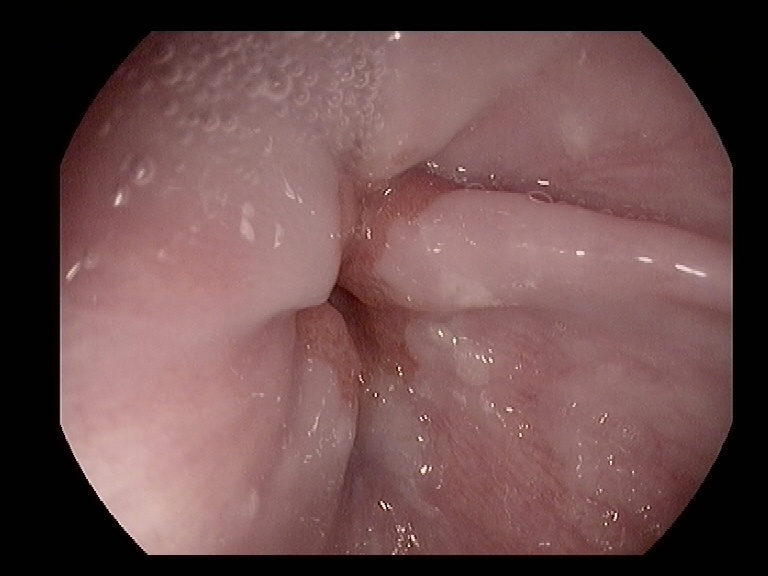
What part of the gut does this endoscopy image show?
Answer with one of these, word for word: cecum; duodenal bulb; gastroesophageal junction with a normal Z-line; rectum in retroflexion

gastroesophageal junction with a normal Z-line